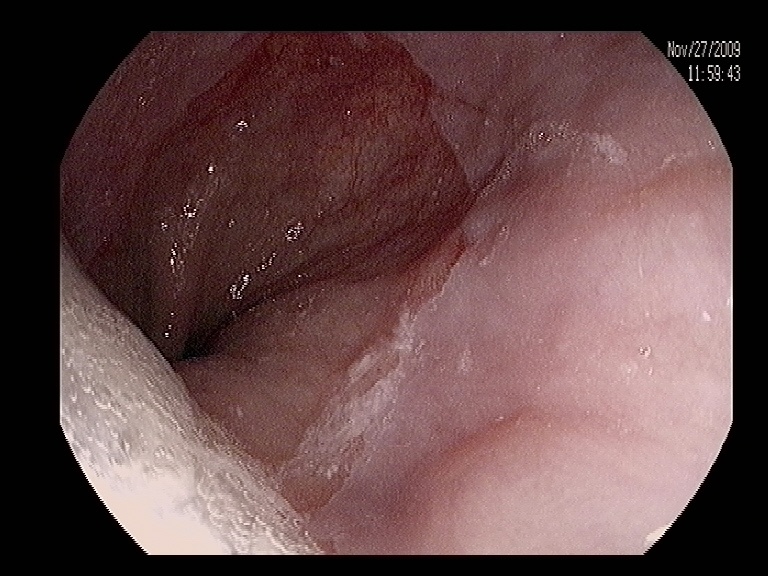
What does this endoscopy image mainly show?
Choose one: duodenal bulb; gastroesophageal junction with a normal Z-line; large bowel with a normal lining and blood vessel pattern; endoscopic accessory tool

gastroesophageal junction with a normal Z-line